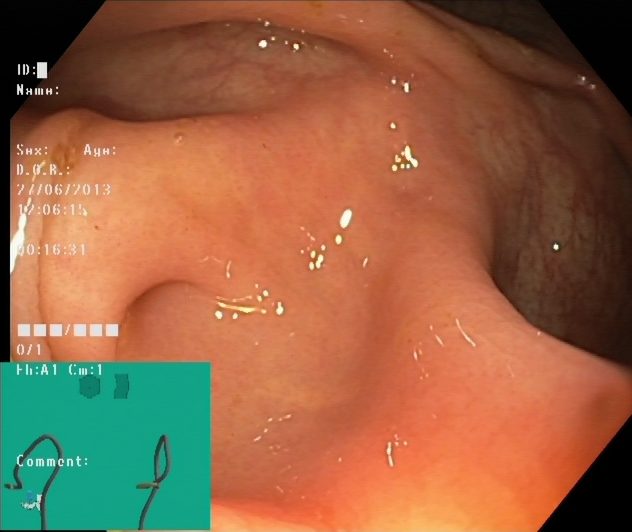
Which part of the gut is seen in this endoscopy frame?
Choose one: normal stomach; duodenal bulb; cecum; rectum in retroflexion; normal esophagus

cecum